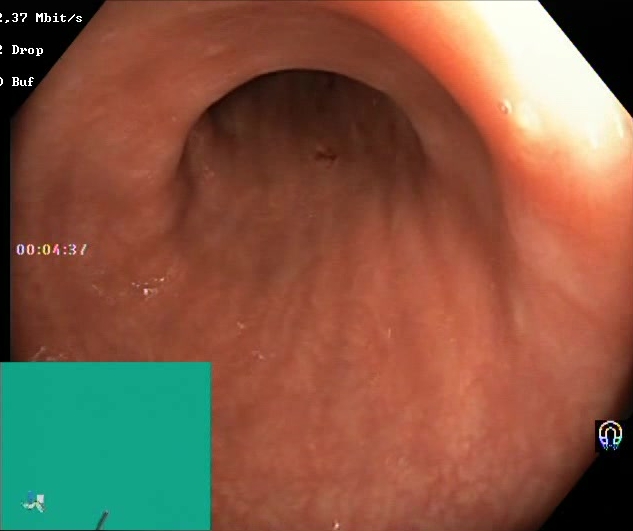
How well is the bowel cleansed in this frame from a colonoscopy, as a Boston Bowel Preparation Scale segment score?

Boston Bowel Preparation Scale score 2–3 (adequate preparation)